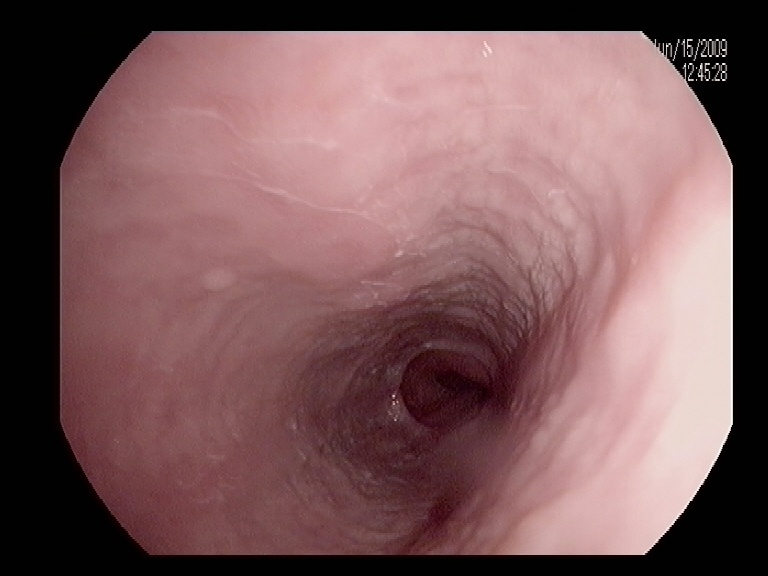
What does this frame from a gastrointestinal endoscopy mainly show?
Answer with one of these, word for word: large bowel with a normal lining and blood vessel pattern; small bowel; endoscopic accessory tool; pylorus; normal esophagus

normal esophagus